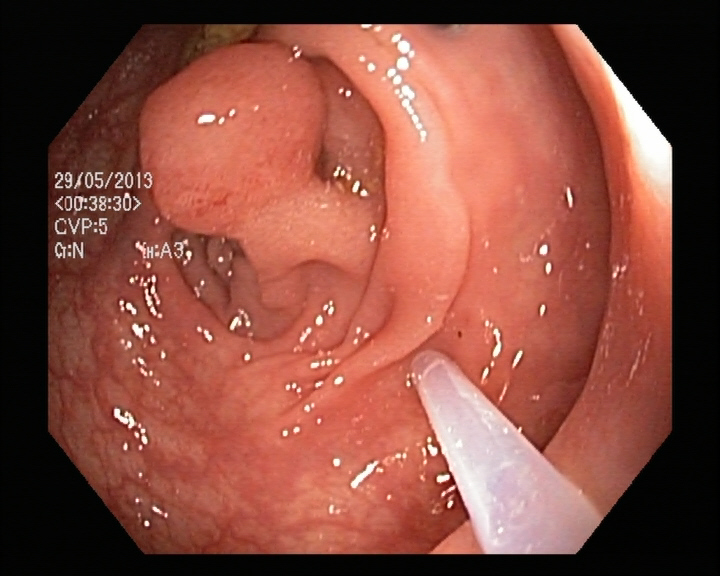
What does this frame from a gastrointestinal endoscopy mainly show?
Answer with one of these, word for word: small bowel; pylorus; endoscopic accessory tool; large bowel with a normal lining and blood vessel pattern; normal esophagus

endoscopic accessory tool